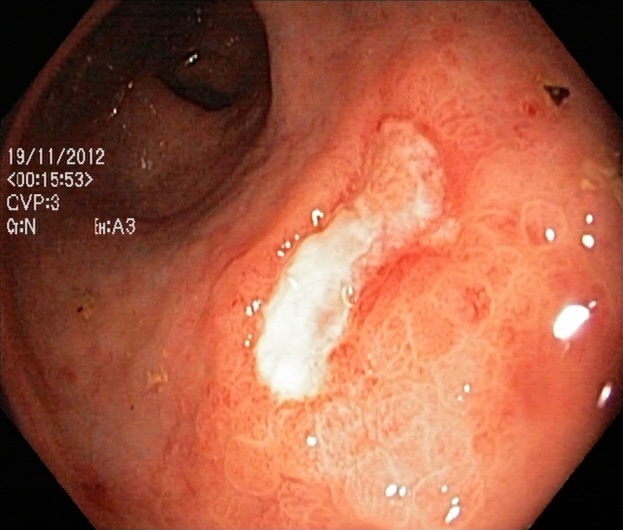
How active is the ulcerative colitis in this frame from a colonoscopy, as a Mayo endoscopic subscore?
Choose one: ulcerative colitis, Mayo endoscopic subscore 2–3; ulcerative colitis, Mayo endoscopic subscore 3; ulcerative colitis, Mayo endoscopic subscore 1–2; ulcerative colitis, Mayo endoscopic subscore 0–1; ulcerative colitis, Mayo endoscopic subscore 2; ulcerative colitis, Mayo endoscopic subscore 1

ulcerative colitis, Mayo endoscopic subscore 3